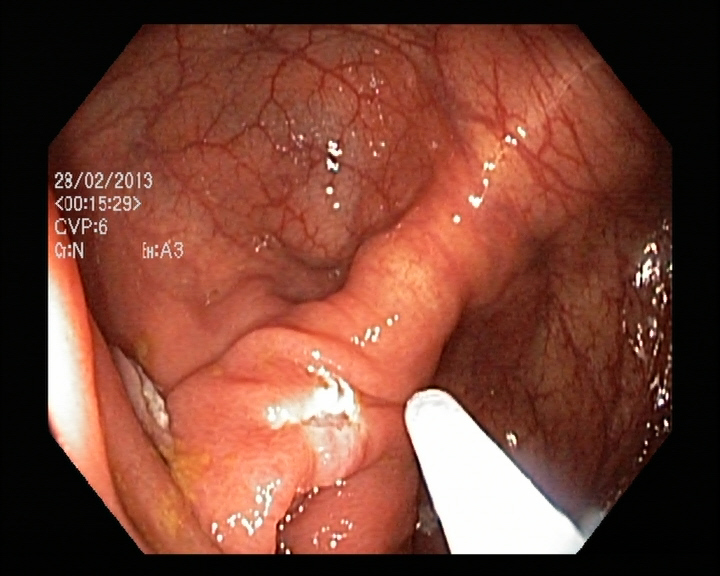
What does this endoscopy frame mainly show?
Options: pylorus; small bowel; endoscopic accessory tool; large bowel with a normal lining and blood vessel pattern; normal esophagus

endoscopic accessory tool